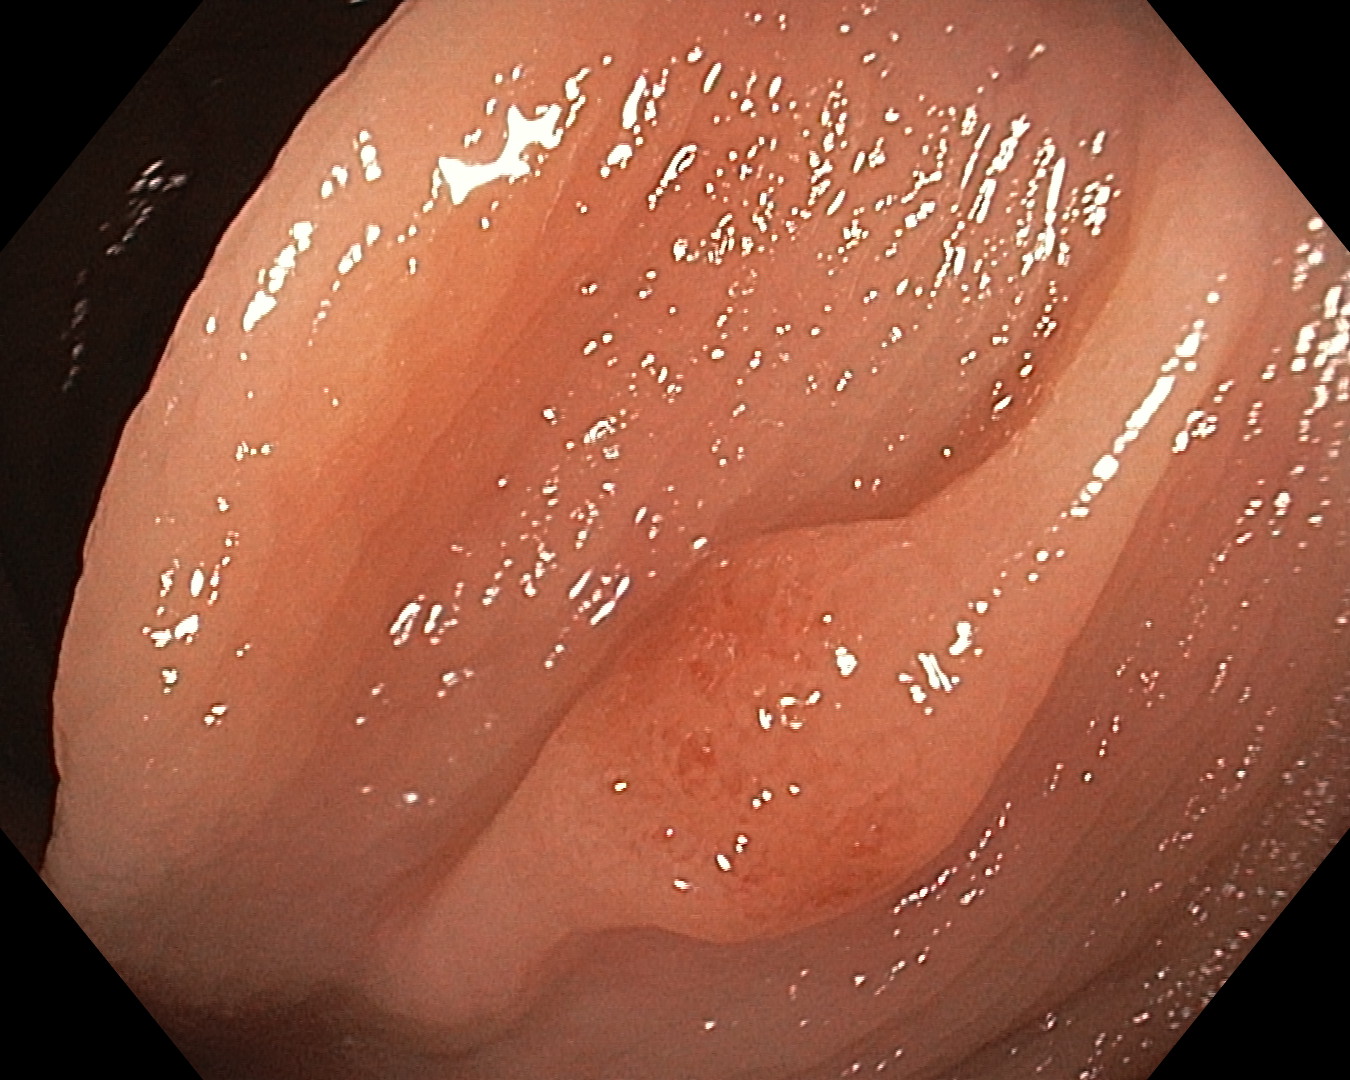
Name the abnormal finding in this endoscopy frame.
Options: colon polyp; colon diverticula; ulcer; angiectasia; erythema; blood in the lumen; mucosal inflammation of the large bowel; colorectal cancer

colon polyp